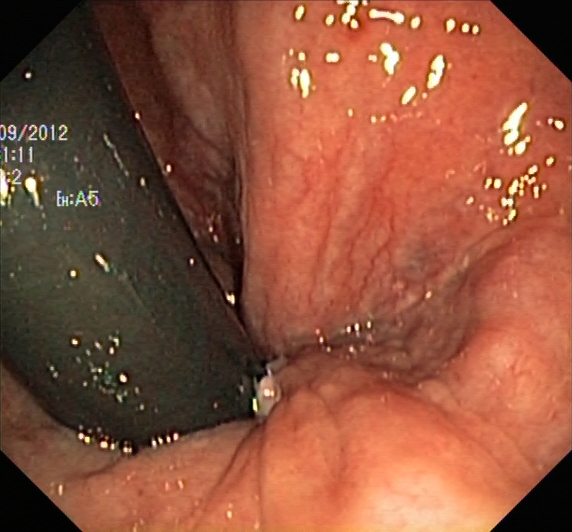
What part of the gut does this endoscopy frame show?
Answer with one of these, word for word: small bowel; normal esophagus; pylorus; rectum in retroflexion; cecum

rectum in retroflexion